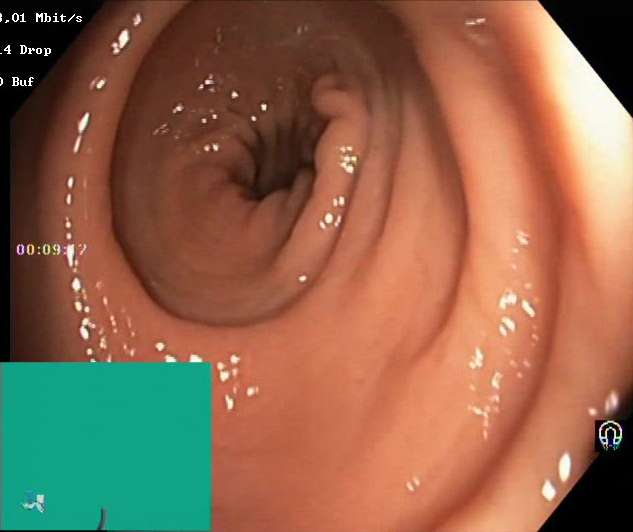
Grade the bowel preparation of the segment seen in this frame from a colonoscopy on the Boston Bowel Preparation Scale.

Boston Bowel Preparation Scale score 2–3 (adequate preparation)